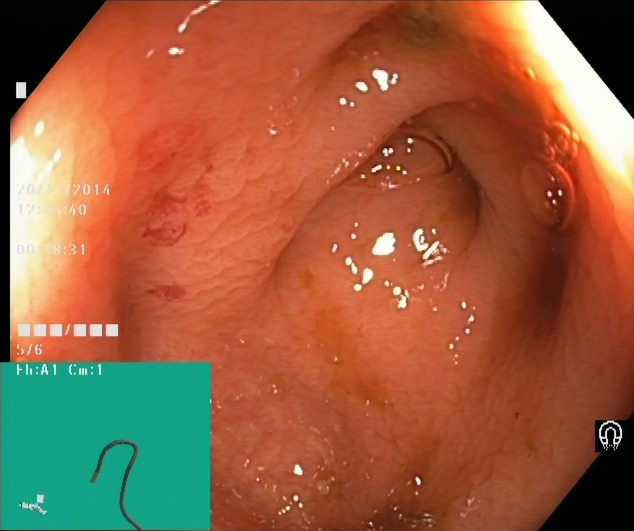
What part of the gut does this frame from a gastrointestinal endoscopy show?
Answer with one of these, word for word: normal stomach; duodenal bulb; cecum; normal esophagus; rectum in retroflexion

cecum